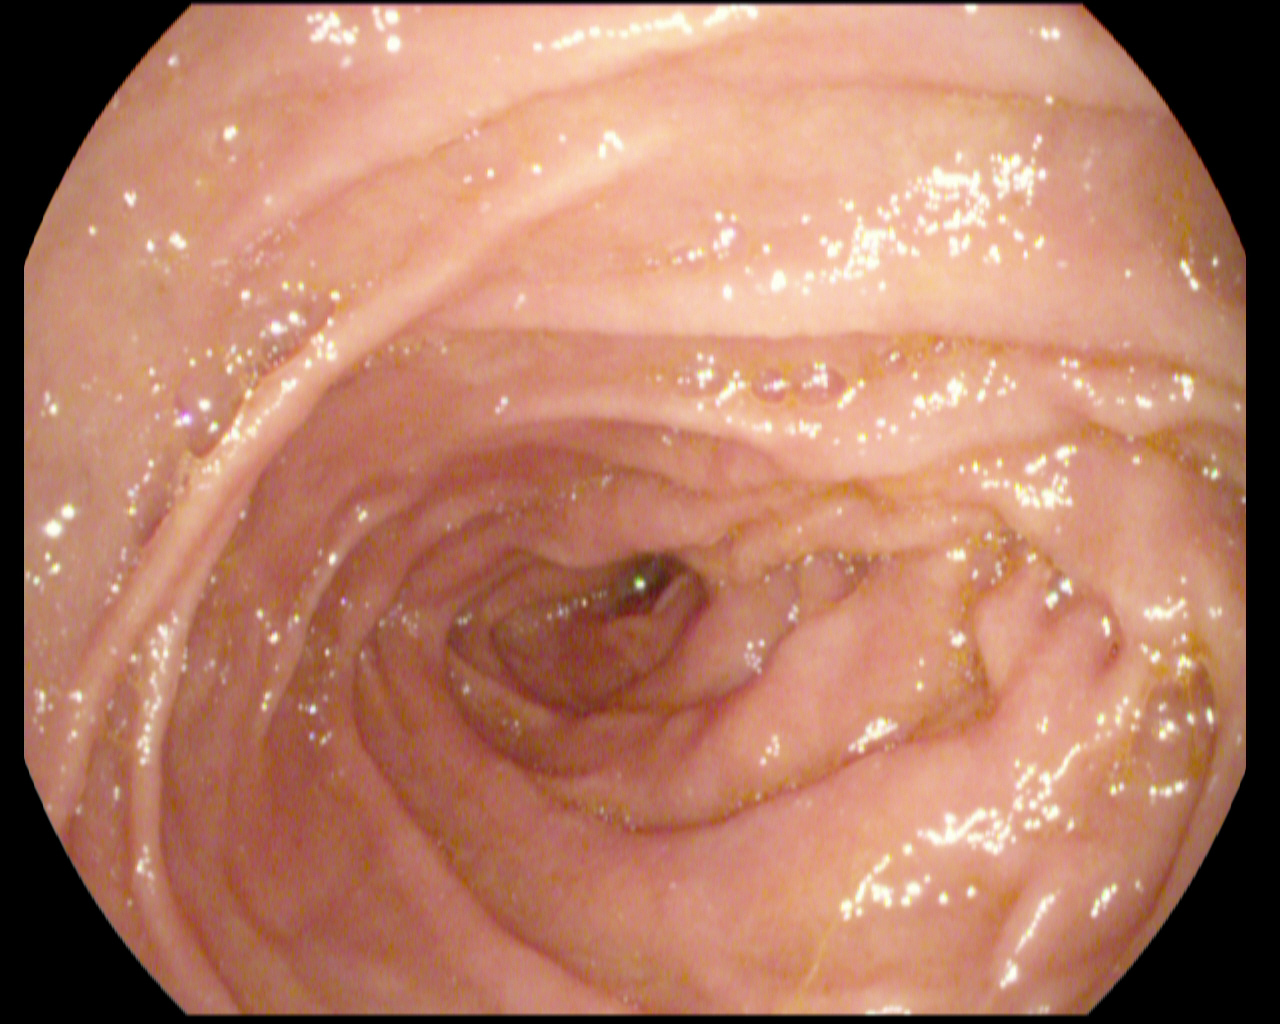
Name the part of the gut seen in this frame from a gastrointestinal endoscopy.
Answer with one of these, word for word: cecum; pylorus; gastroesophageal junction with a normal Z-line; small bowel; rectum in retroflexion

small bowel